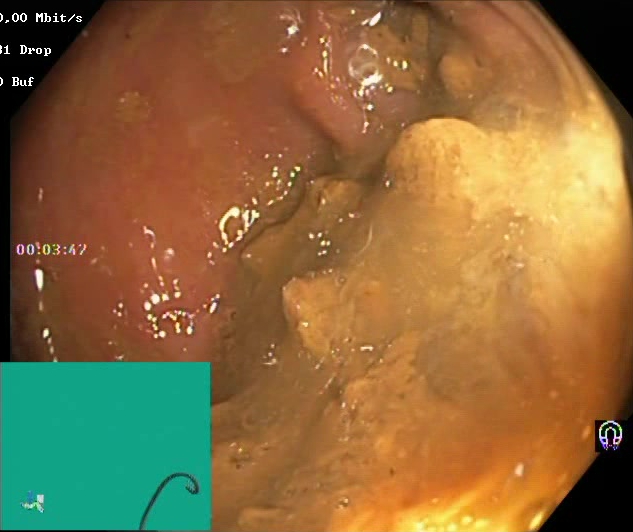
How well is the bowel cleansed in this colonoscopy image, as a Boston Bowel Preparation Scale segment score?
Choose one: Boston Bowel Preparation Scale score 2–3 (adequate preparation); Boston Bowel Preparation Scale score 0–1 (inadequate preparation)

Boston Bowel Preparation Scale score 0–1 (inadequate preparation)